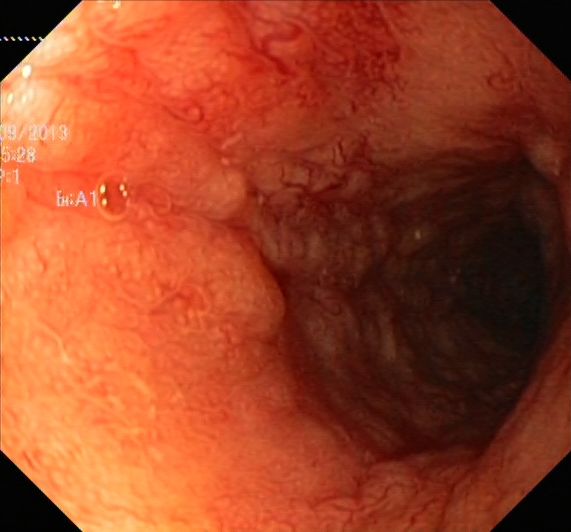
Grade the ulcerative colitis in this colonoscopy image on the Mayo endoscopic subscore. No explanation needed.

ulcerative colitis, Mayo endoscopic subscore 2